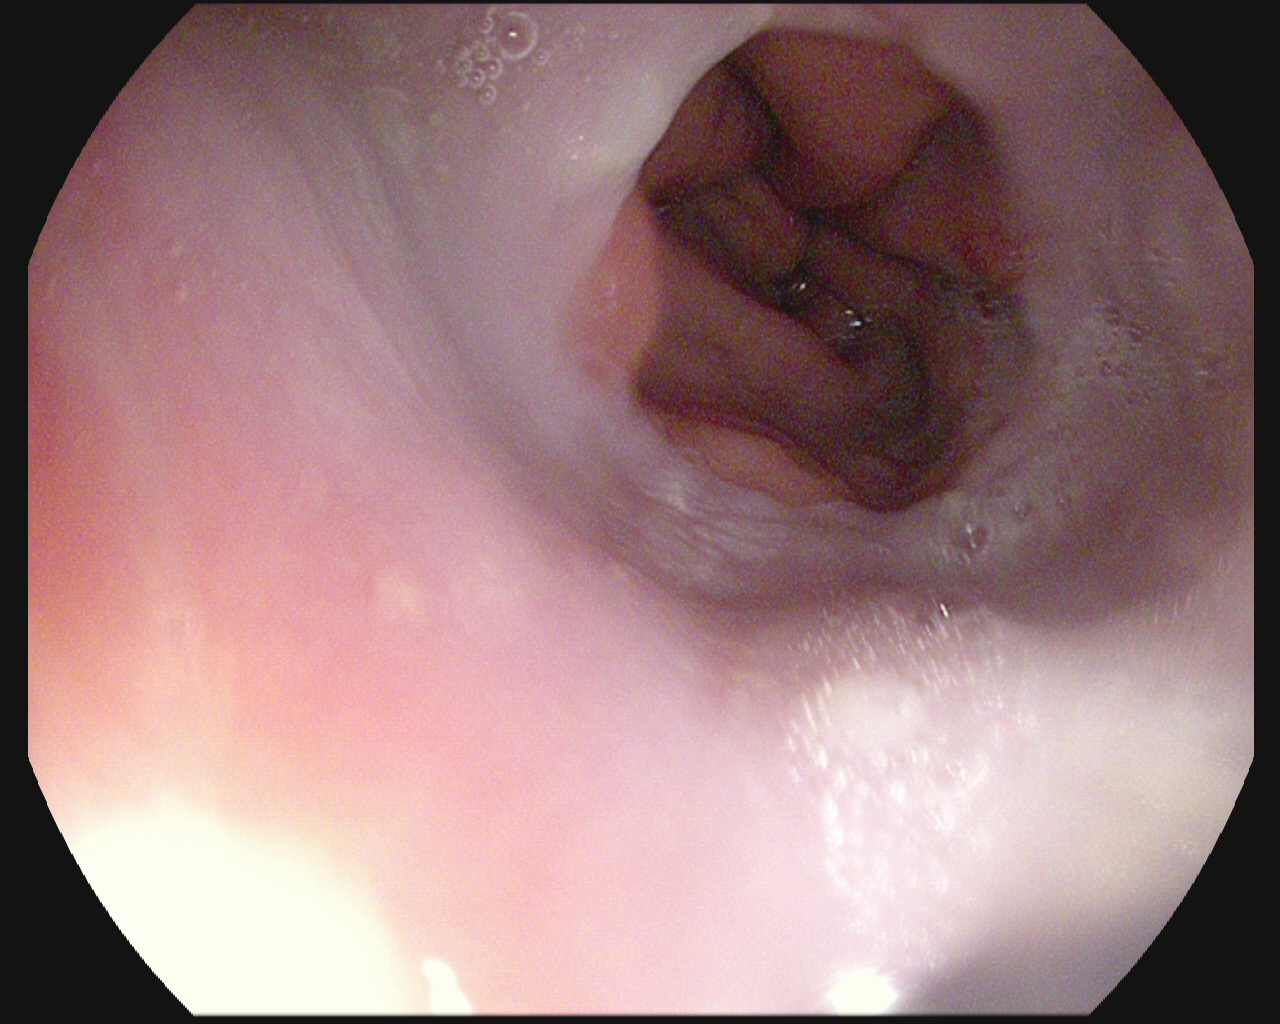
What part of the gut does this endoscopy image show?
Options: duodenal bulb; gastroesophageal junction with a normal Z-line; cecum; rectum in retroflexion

gastroesophageal junction with a normal Z-line